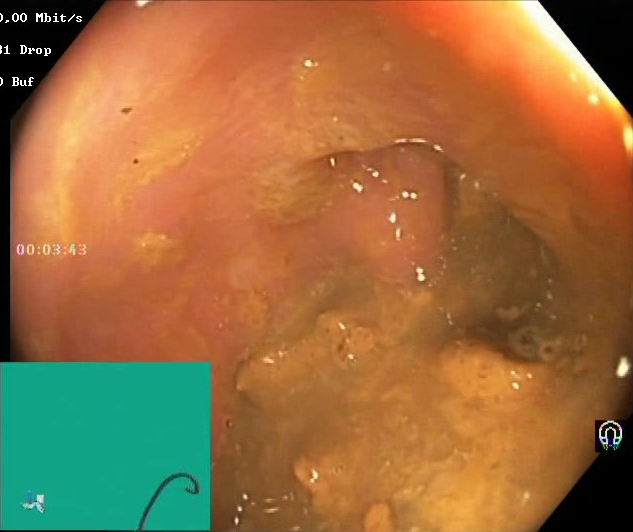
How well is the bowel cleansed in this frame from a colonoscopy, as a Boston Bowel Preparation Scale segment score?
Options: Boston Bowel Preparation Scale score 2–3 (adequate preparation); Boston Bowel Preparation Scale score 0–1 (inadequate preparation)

Boston Bowel Preparation Scale score 0–1 (inadequate preparation)